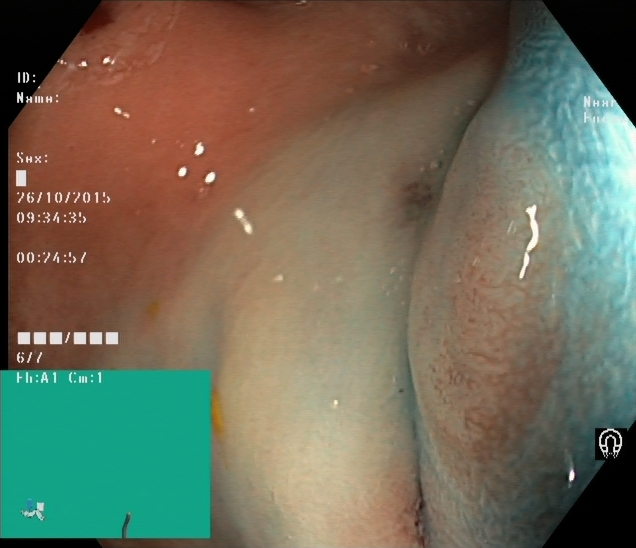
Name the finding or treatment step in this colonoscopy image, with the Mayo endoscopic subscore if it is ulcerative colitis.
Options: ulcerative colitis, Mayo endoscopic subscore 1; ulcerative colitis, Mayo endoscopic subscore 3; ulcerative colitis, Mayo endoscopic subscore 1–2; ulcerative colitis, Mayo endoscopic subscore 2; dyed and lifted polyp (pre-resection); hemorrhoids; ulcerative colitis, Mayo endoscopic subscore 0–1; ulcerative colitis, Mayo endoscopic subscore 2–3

dyed and lifted polyp (pre-resection)